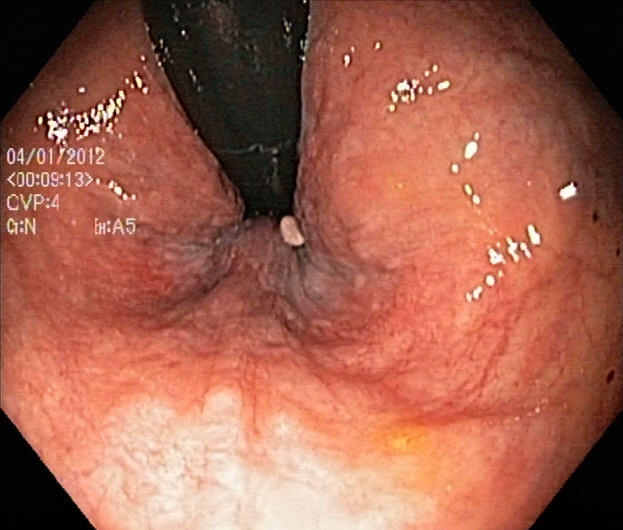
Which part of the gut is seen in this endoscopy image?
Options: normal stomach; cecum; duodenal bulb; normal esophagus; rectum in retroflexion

rectum in retroflexion